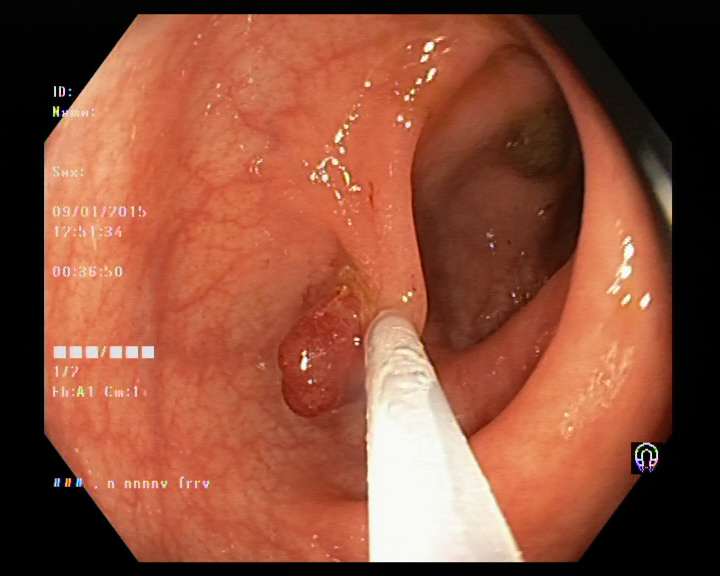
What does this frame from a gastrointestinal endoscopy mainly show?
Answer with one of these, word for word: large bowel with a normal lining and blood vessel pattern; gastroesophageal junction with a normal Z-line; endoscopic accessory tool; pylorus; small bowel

endoscopic accessory tool